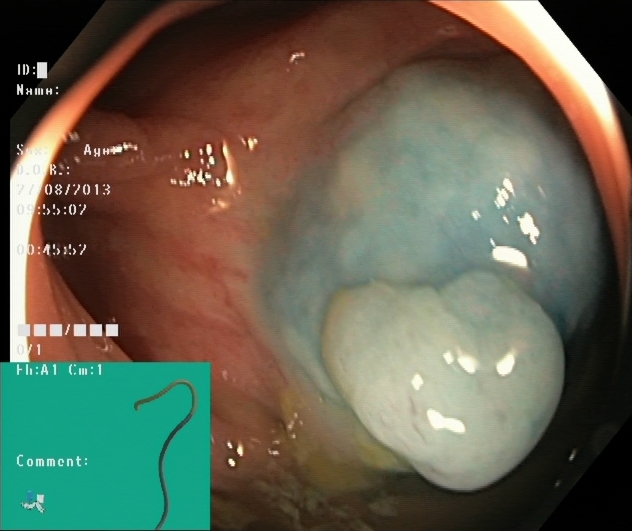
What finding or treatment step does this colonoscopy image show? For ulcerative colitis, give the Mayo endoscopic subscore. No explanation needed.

dyed and lifted polyp (pre-resection)